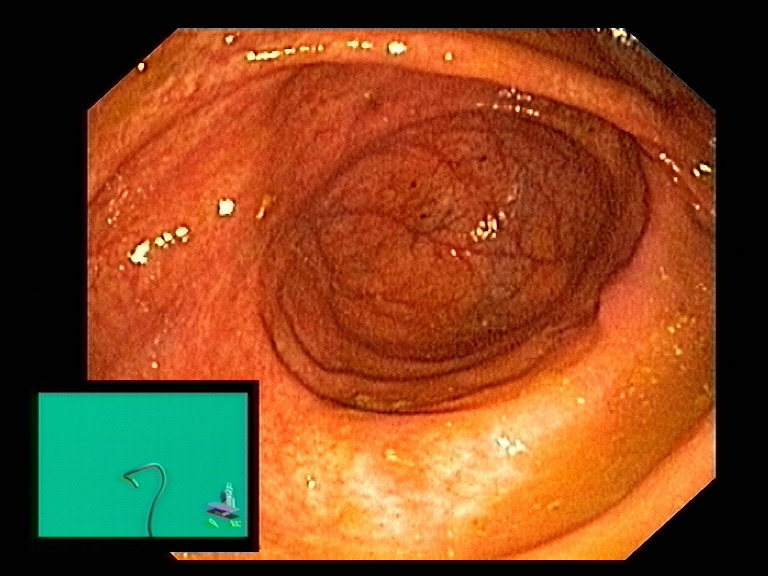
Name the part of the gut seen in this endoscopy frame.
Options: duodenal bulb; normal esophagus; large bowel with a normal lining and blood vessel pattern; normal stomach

large bowel with a normal lining and blood vessel pattern